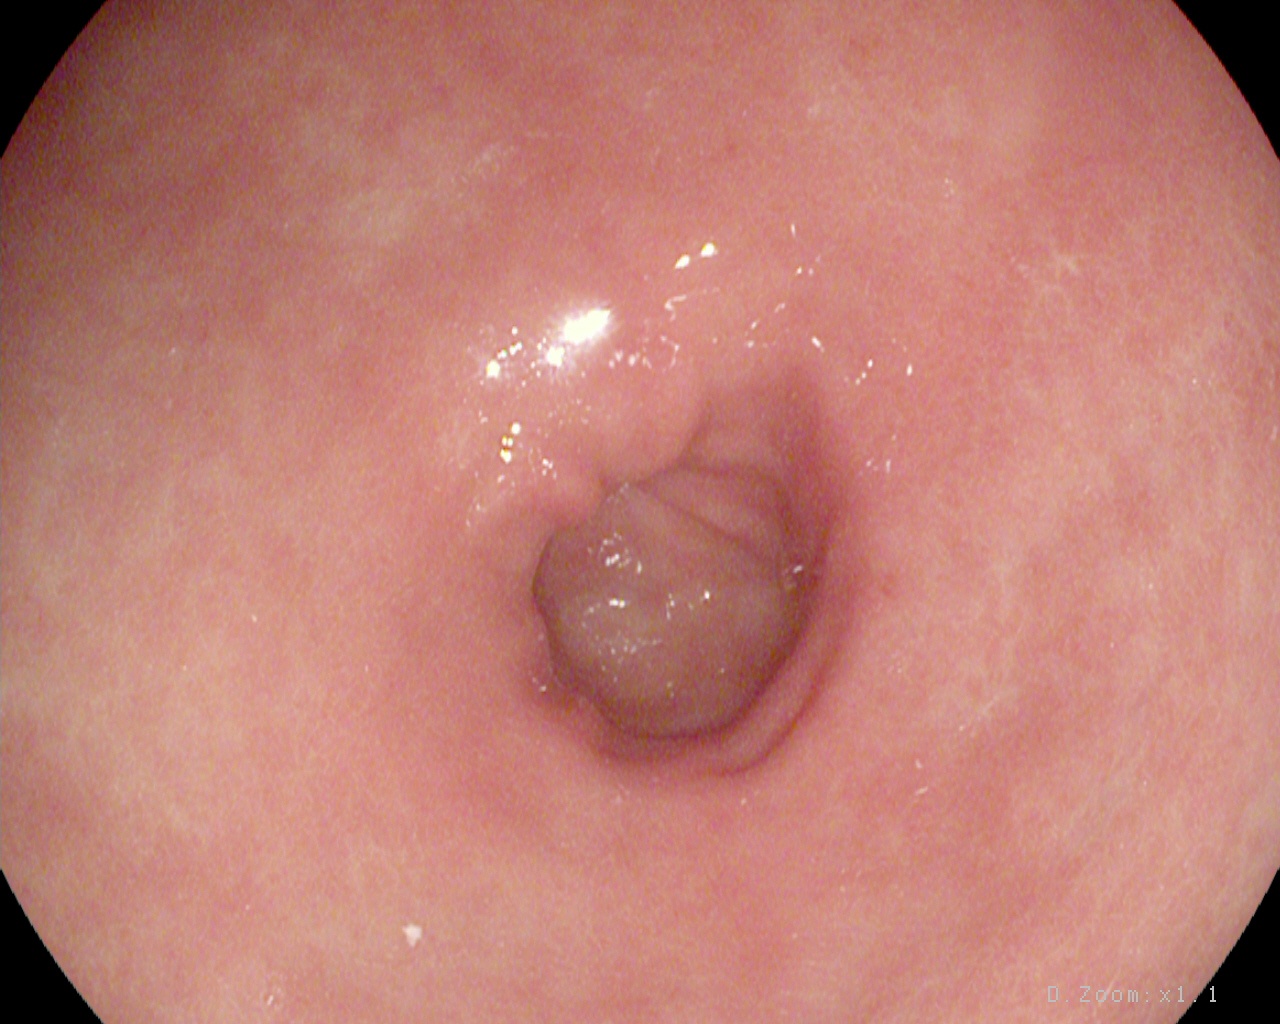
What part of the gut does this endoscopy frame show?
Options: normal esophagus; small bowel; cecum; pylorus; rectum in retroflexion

pylorus